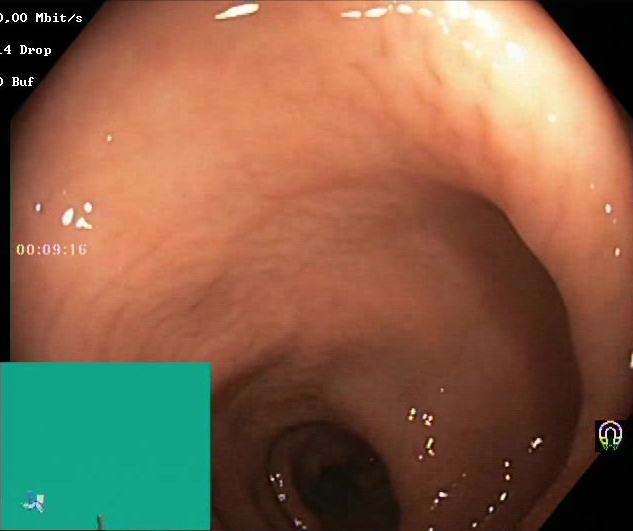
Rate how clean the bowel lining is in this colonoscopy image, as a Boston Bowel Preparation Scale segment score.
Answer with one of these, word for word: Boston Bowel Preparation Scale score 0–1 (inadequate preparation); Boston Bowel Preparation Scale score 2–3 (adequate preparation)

Boston Bowel Preparation Scale score 2–3 (adequate preparation)